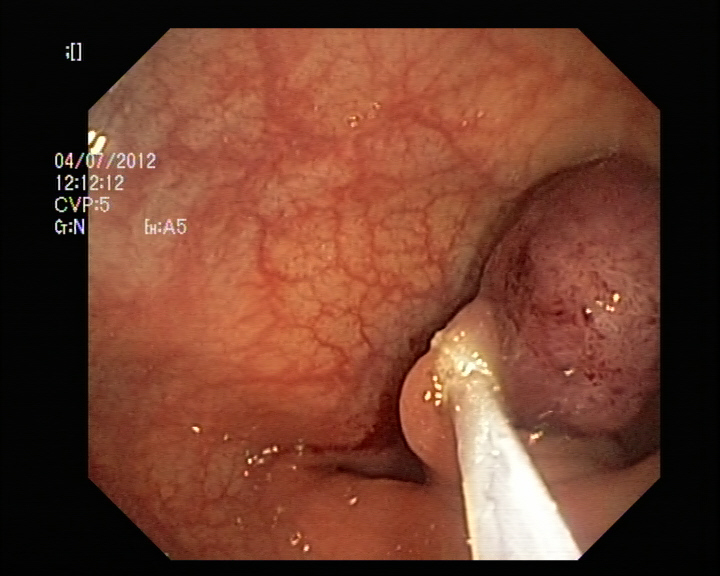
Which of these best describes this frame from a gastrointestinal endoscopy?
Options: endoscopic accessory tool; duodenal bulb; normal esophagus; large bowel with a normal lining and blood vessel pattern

endoscopic accessory tool